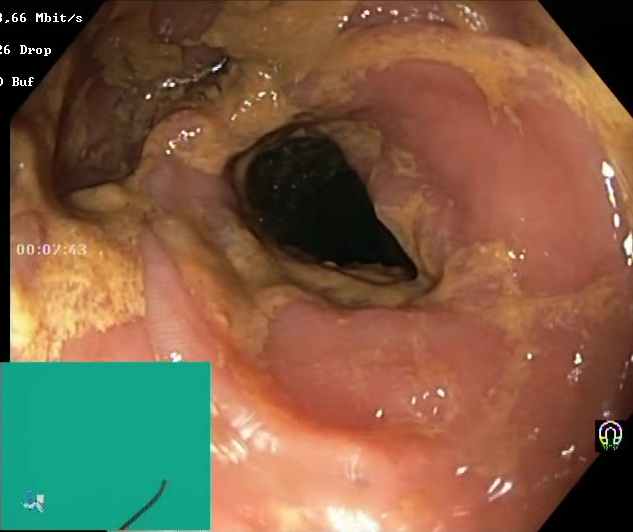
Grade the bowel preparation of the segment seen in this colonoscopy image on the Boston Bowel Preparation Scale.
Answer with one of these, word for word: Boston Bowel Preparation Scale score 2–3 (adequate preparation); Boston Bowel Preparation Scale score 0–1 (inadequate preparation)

Boston Bowel Preparation Scale score 0–1 (inadequate preparation)